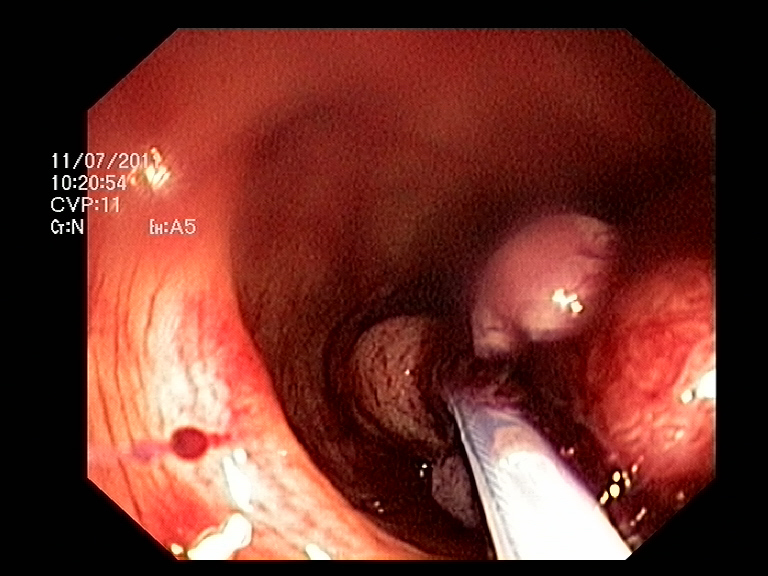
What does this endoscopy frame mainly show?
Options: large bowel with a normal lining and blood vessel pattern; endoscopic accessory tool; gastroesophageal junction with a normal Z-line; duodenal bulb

endoscopic accessory tool